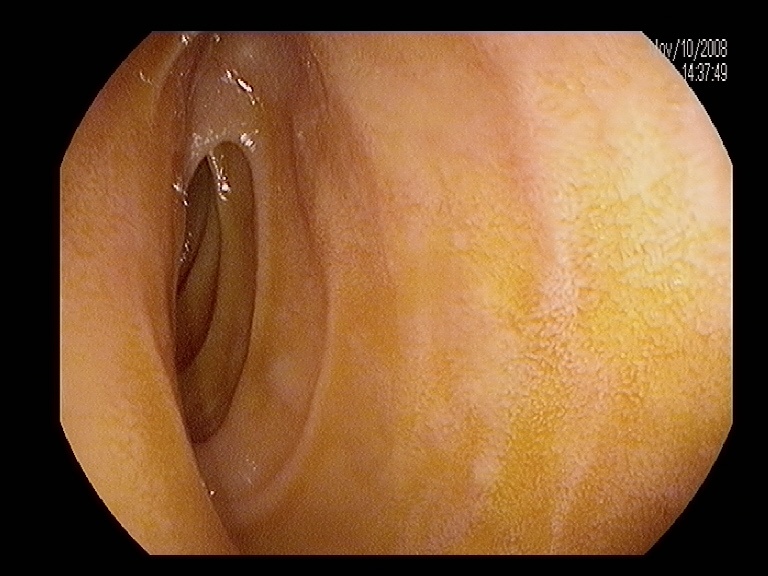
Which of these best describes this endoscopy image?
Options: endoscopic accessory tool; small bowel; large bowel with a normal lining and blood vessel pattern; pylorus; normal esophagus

small bowel